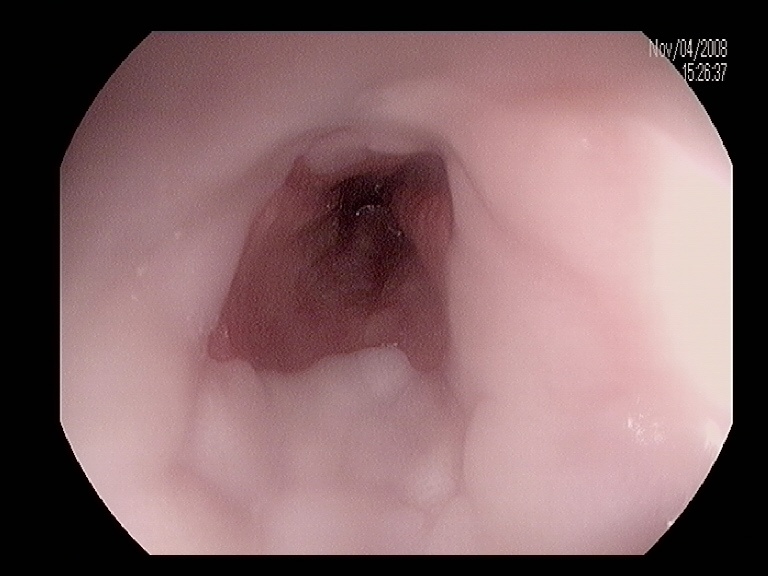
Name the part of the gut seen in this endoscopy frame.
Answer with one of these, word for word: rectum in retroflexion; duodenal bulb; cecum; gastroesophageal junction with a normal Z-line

gastroesophageal junction with a normal Z-line